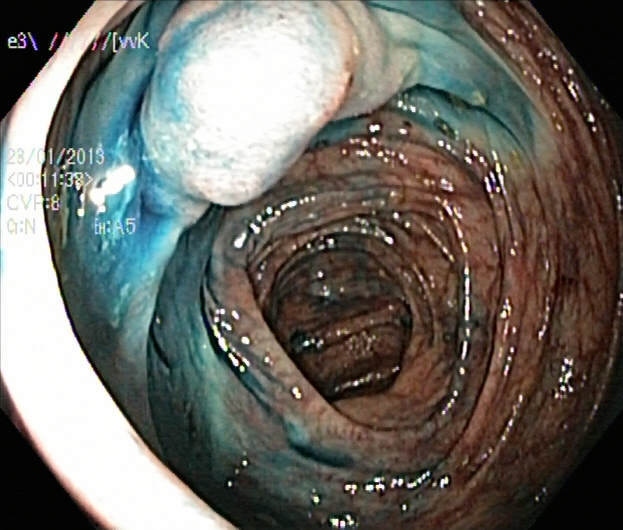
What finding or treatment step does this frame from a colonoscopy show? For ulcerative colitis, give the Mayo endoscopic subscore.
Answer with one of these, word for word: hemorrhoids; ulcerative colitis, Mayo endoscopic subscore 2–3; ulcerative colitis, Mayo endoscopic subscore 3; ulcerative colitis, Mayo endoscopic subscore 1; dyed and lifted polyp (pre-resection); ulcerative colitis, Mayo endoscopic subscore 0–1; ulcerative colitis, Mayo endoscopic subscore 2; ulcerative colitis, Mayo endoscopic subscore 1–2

dyed and lifted polyp (pre-resection)